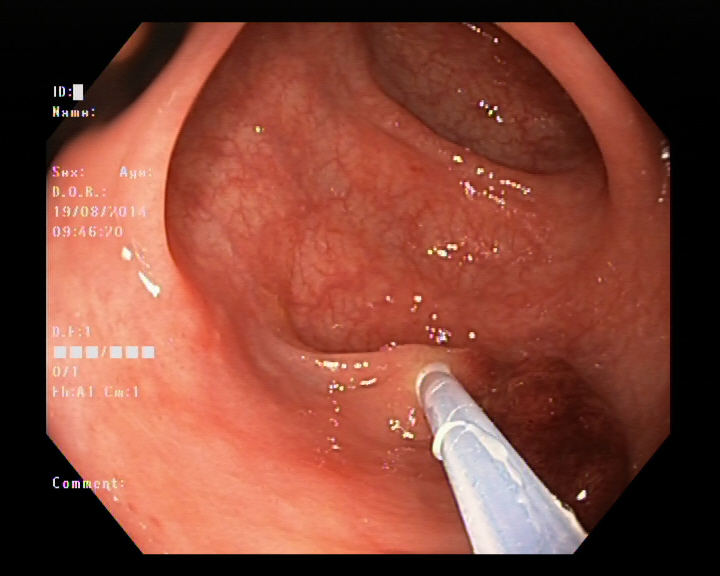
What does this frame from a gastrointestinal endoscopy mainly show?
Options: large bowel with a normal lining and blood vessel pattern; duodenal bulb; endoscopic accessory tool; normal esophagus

endoscopic accessory tool